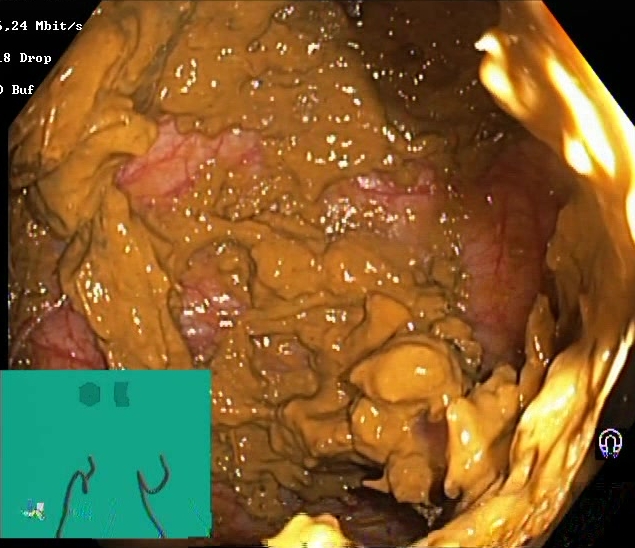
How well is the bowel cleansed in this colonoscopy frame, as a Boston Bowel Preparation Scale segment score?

Boston Bowel Preparation Scale score 0–1 (inadequate preparation)